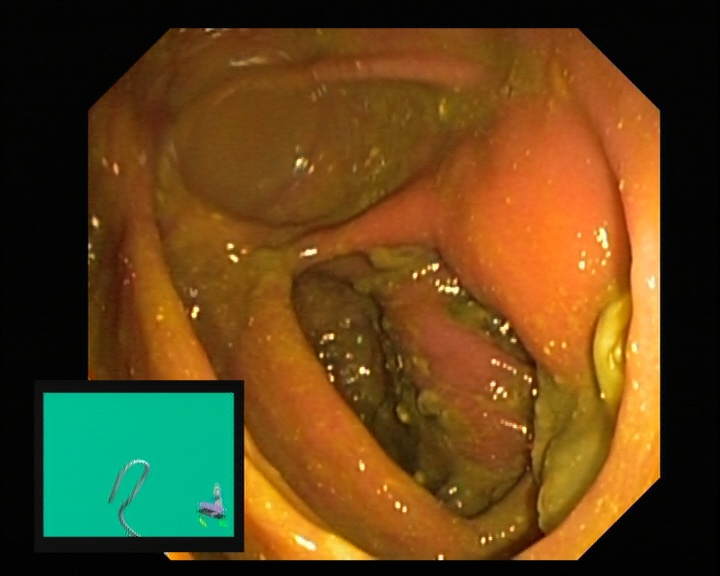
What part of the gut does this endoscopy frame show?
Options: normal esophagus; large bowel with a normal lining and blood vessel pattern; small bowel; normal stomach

large bowel with a normal lining and blood vessel pattern